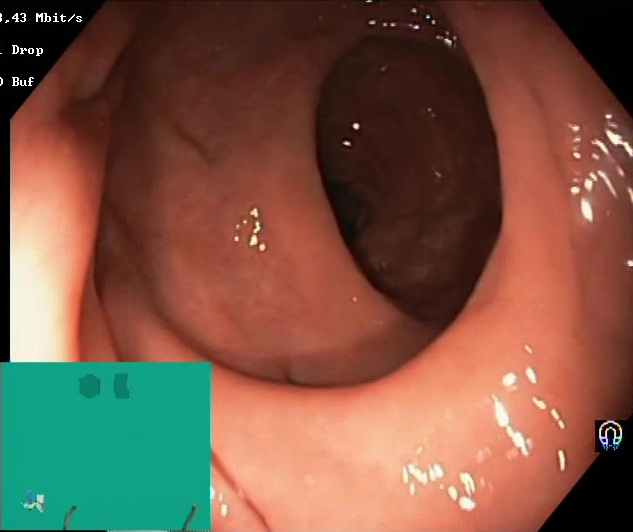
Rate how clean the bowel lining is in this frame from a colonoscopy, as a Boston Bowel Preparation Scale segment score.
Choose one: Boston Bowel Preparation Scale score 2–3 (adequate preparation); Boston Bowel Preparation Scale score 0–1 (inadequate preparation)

Boston Bowel Preparation Scale score 2–3 (adequate preparation)